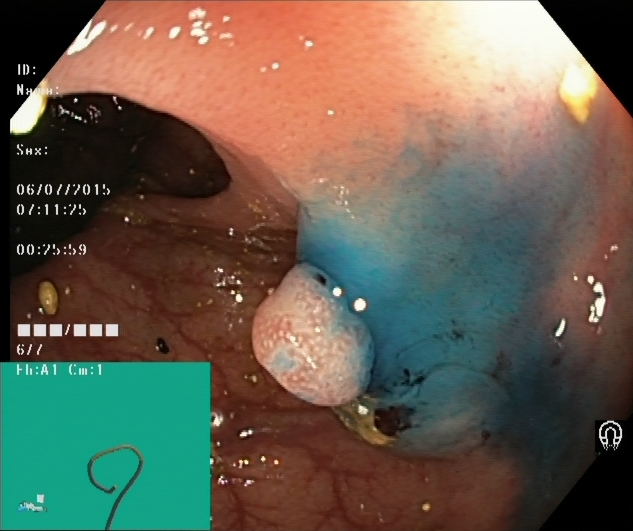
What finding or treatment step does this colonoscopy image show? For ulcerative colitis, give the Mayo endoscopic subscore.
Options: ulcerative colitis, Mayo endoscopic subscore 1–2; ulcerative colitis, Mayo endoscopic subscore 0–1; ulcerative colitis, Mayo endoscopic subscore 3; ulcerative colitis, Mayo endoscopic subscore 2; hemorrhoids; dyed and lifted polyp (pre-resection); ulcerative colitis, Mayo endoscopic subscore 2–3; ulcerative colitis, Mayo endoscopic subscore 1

dyed and lifted polyp (pre-resection)